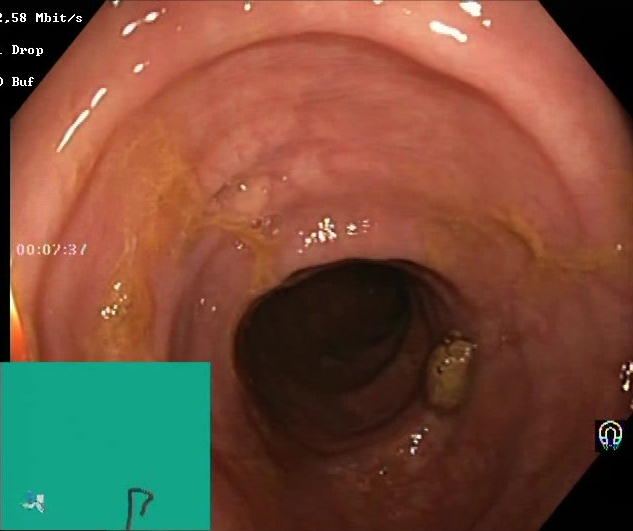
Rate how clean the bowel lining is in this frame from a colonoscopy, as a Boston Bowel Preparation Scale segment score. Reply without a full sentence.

Boston Bowel Preparation Scale score 2–3 (adequate preparation)